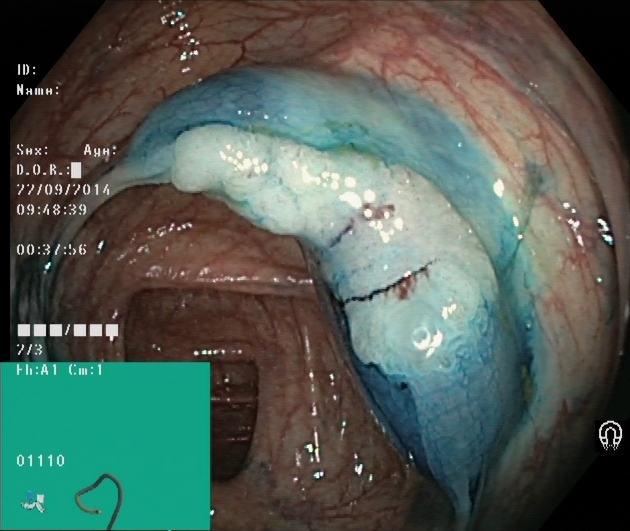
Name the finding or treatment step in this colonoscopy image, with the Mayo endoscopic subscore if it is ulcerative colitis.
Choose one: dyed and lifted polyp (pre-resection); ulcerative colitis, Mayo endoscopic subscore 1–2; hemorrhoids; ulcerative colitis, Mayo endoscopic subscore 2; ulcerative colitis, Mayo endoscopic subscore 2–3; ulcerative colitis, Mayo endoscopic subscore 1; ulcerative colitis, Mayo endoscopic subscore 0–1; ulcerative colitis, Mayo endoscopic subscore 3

dyed and lifted polyp (pre-resection)